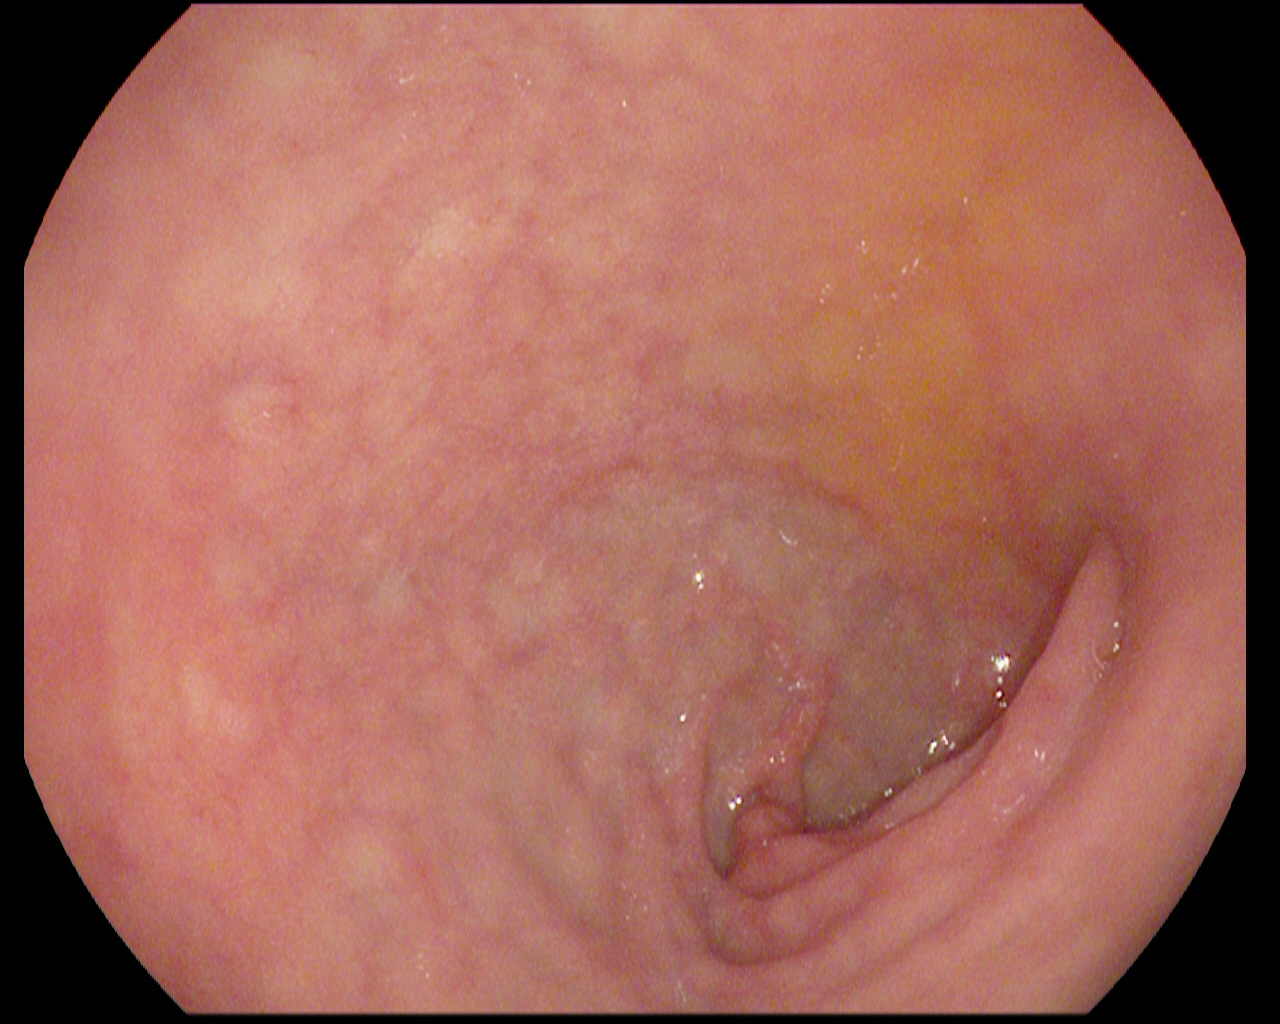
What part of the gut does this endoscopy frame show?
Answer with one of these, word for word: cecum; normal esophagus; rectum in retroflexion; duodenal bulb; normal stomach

duodenal bulb